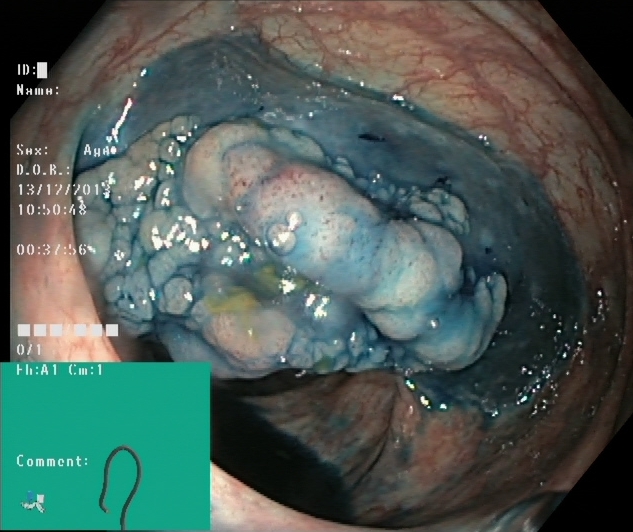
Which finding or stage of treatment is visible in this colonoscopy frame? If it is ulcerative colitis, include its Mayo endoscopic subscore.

dyed and lifted polyp (pre-resection)